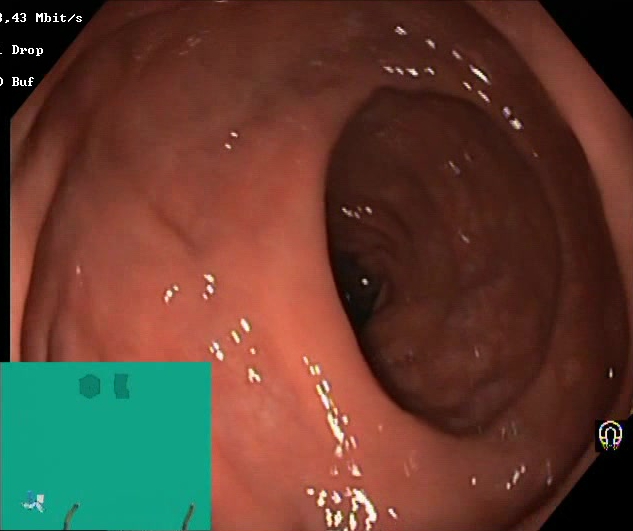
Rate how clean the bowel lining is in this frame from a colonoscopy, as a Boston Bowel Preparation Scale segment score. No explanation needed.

Boston Bowel Preparation Scale score 2–3 (adequate preparation)